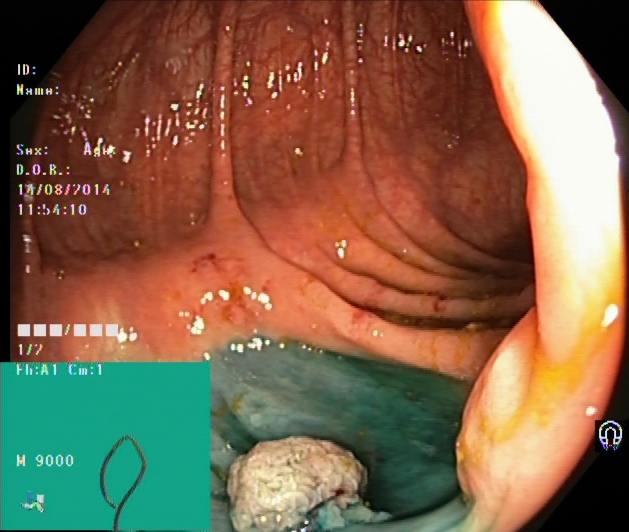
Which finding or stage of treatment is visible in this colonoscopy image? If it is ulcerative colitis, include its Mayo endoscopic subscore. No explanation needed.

dyed and lifted polyp (pre-resection)